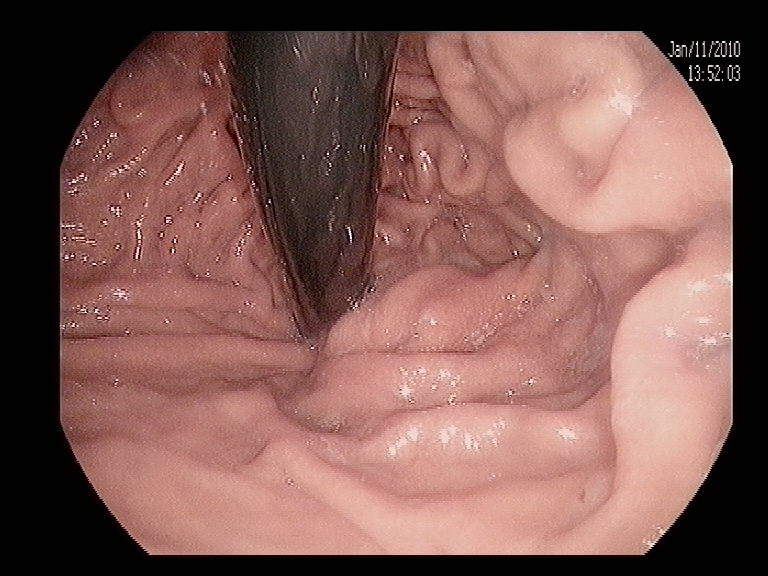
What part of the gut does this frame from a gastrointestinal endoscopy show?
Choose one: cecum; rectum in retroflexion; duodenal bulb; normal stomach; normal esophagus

normal stomach